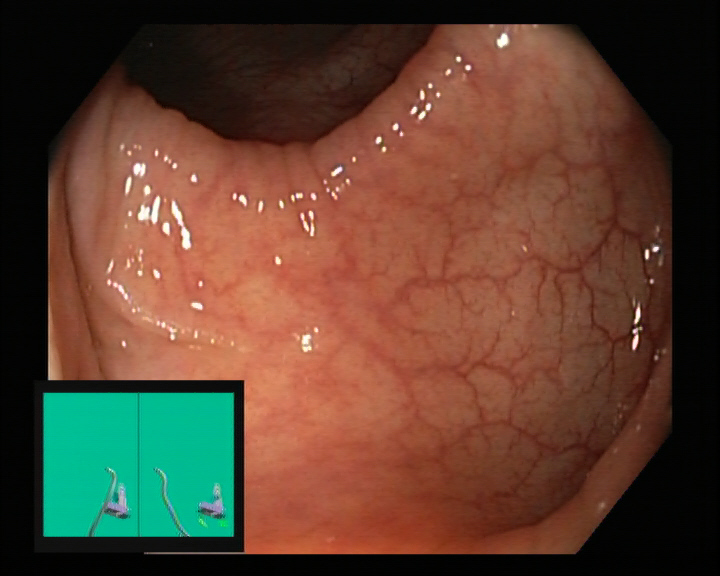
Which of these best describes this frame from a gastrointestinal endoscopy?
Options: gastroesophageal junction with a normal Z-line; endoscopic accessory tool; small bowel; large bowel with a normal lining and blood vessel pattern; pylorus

large bowel with a normal lining and blood vessel pattern